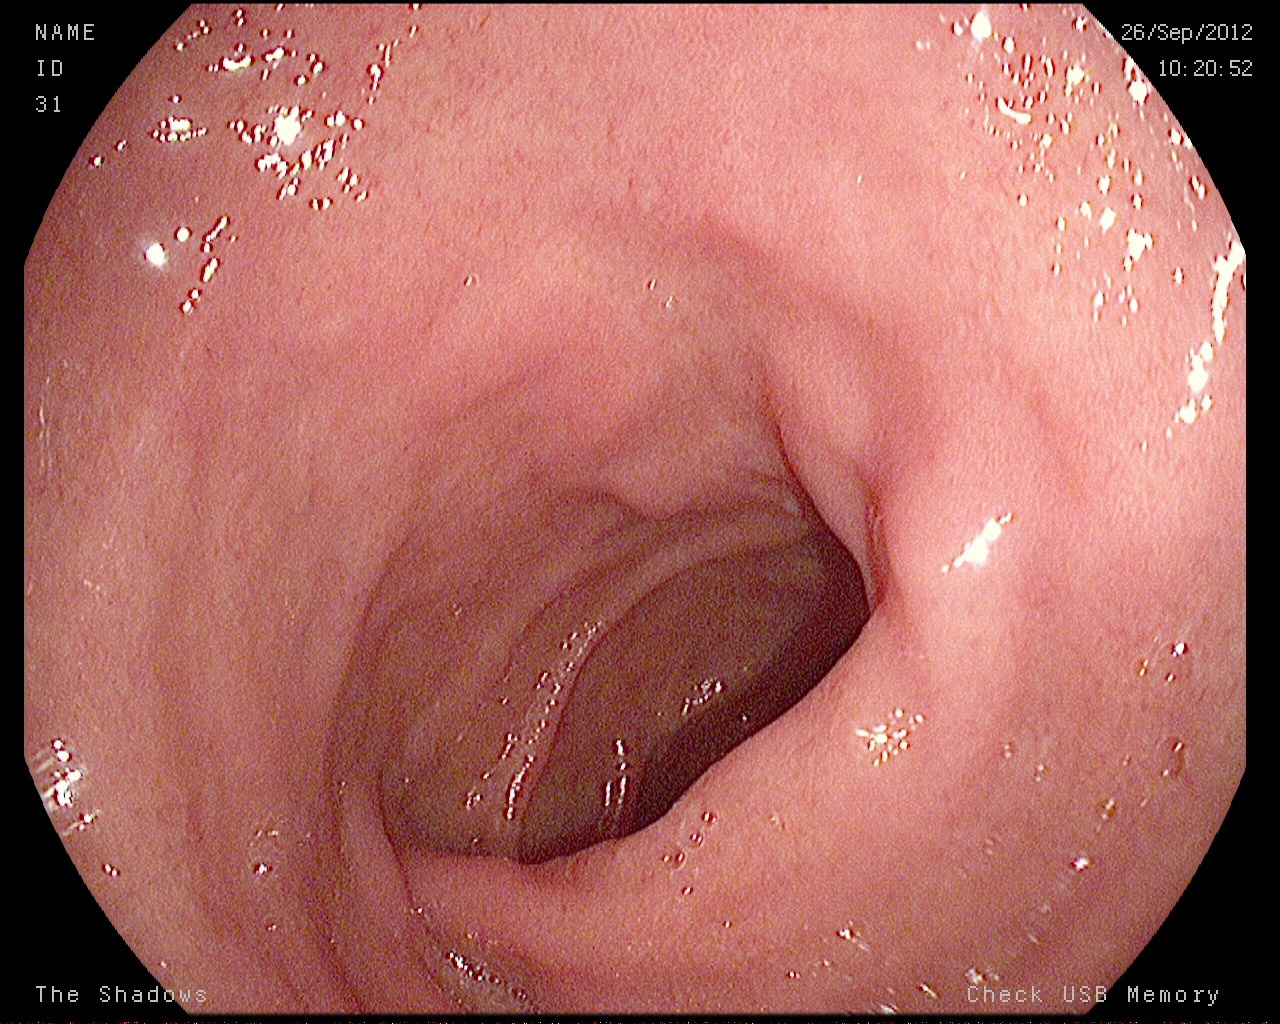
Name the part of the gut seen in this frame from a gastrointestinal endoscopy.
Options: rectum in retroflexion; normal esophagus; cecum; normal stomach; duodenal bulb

duodenal bulb